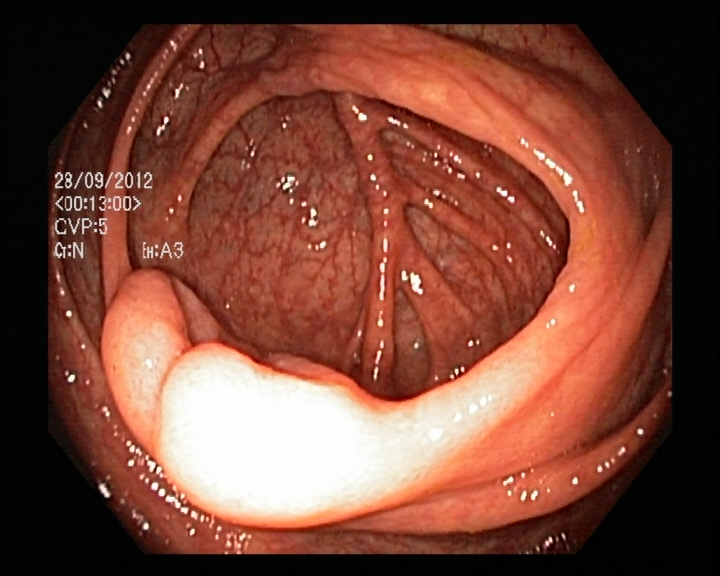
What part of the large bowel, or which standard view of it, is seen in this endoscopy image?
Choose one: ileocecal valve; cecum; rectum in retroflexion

ileocecal valve